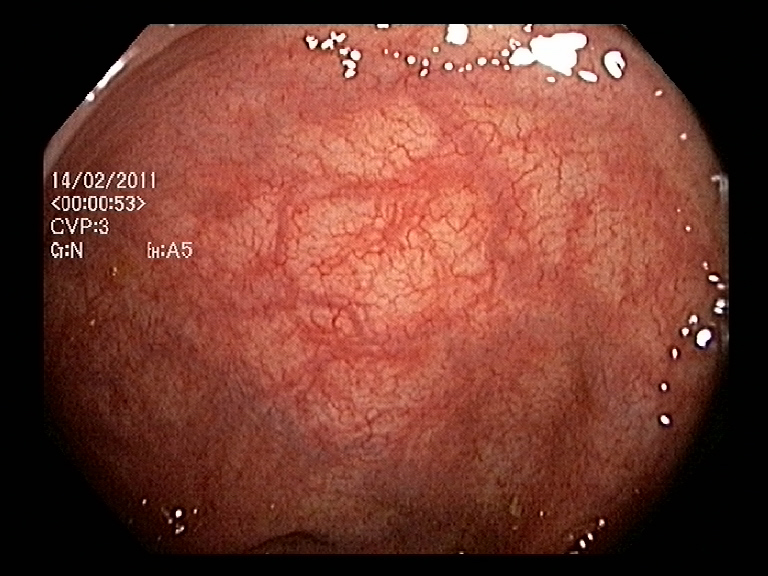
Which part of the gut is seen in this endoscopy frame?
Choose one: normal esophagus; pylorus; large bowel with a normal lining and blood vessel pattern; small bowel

large bowel with a normal lining and blood vessel pattern